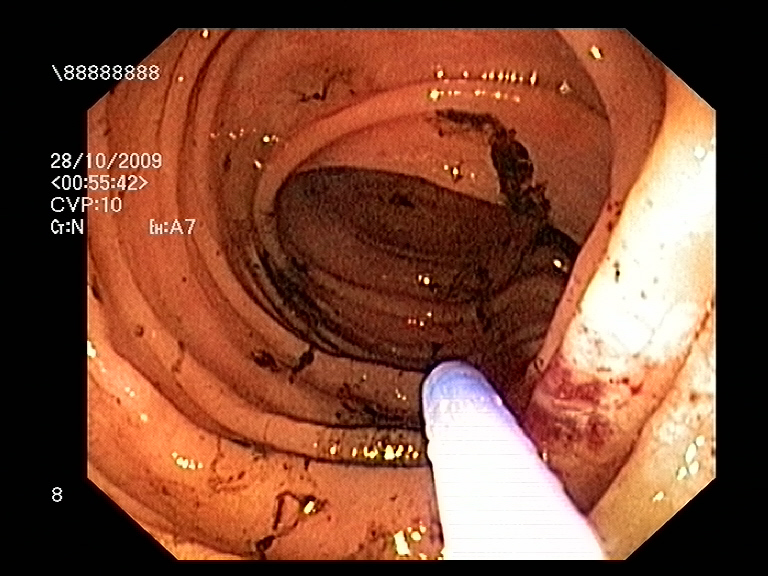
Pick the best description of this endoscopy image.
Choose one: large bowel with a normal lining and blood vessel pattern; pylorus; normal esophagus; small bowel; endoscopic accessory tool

endoscopic accessory tool